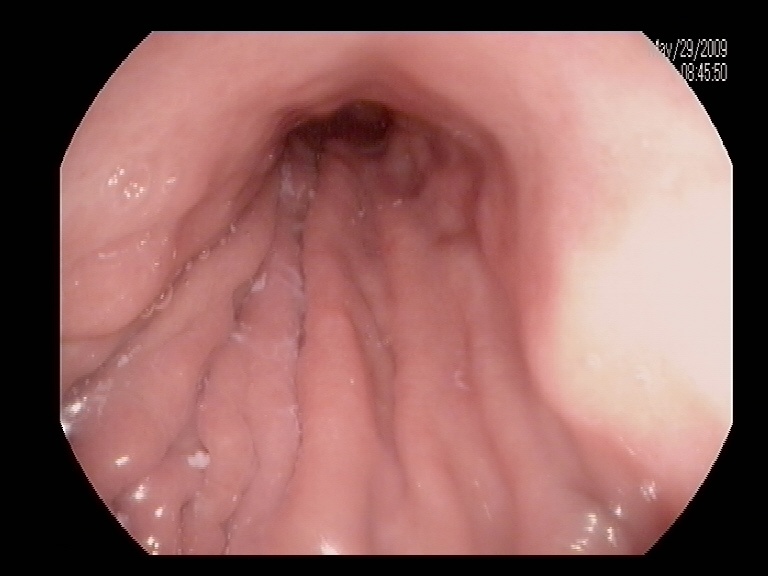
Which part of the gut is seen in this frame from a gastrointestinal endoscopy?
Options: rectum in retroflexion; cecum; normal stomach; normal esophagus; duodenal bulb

normal stomach